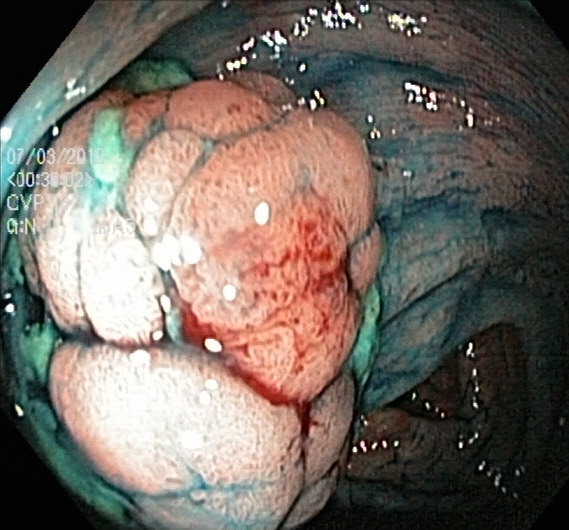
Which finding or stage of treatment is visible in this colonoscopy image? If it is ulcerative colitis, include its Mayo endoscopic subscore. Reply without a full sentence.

dyed and lifted polyp (pre-resection)